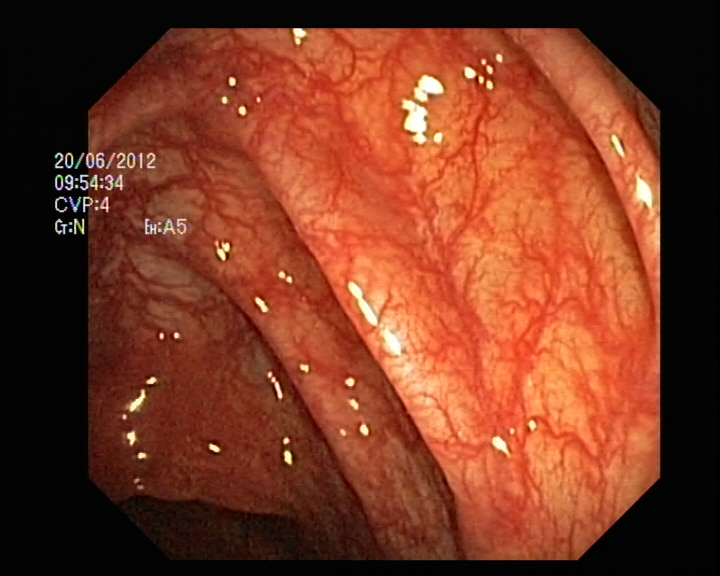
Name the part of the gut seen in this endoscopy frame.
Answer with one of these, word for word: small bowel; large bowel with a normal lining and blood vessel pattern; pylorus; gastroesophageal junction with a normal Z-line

large bowel with a normal lining and blood vessel pattern